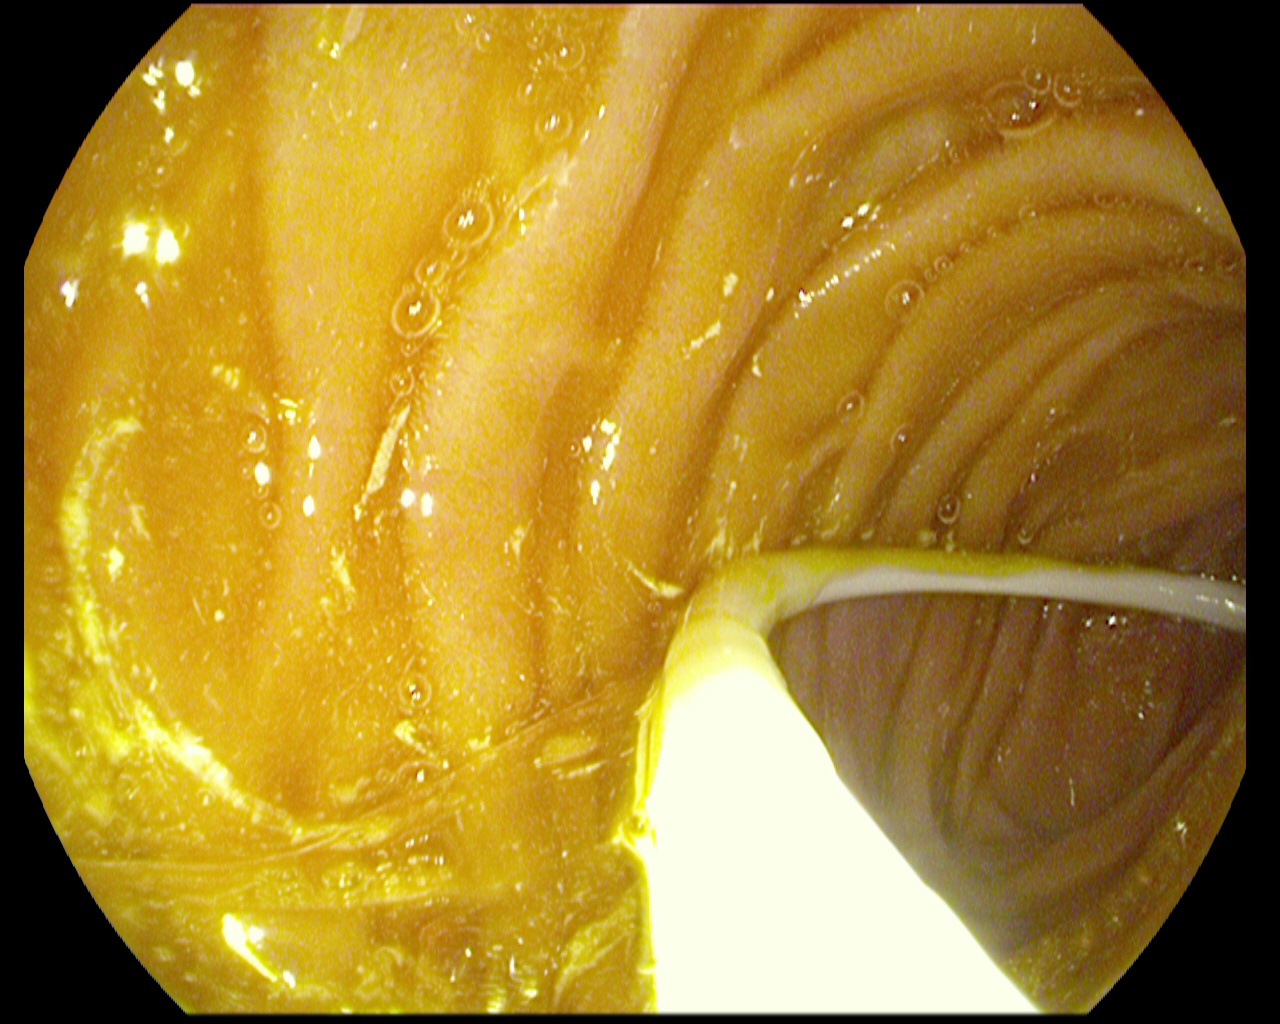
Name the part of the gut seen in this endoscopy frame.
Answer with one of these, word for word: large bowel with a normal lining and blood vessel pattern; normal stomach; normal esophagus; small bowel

small bowel